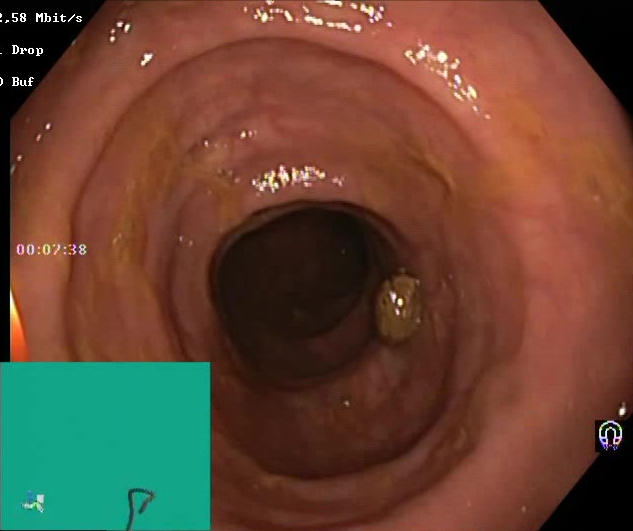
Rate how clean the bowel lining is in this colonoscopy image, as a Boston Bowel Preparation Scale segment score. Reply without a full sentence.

Boston Bowel Preparation Scale score 2–3 (adequate preparation)